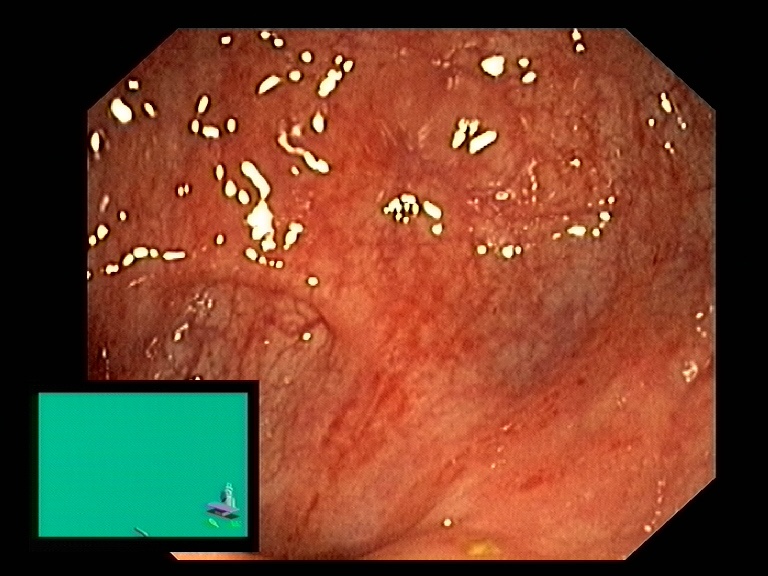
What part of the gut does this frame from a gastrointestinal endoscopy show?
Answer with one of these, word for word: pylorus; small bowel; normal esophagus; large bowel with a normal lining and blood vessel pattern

large bowel with a normal lining and blood vessel pattern